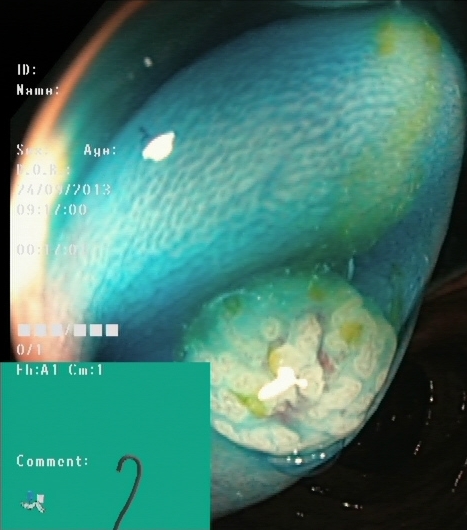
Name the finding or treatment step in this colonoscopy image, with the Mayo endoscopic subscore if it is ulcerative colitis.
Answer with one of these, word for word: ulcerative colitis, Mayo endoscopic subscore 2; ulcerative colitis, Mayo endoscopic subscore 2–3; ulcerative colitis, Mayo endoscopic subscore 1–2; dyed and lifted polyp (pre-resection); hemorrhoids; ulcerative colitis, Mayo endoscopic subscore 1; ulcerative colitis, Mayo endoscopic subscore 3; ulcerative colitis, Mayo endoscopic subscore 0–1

dyed and lifted polyp (pre-resection)